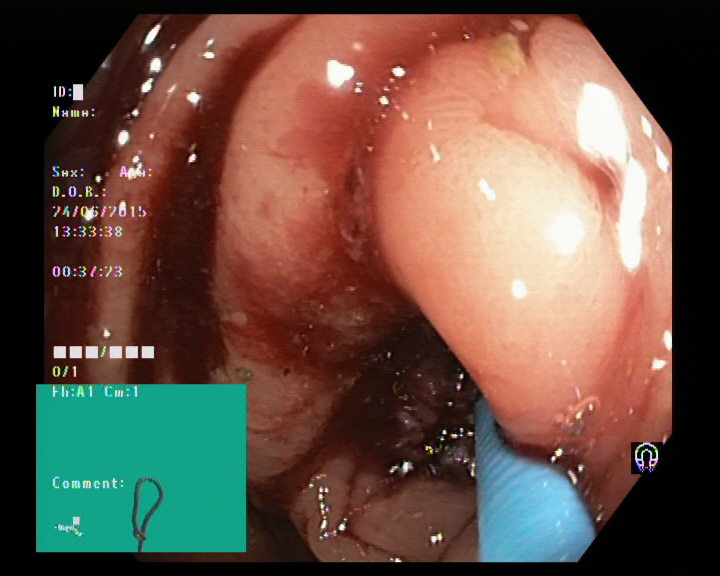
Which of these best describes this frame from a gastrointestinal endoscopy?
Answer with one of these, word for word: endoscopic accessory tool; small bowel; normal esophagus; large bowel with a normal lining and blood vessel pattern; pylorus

endoscopic accessory tool